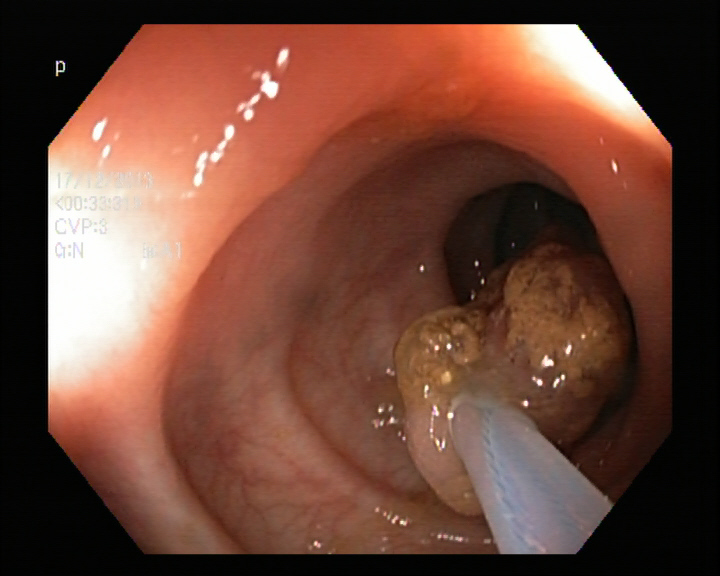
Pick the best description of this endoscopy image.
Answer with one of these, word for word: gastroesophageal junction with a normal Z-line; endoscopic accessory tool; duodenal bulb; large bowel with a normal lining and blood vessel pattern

endoscopic accessory tool